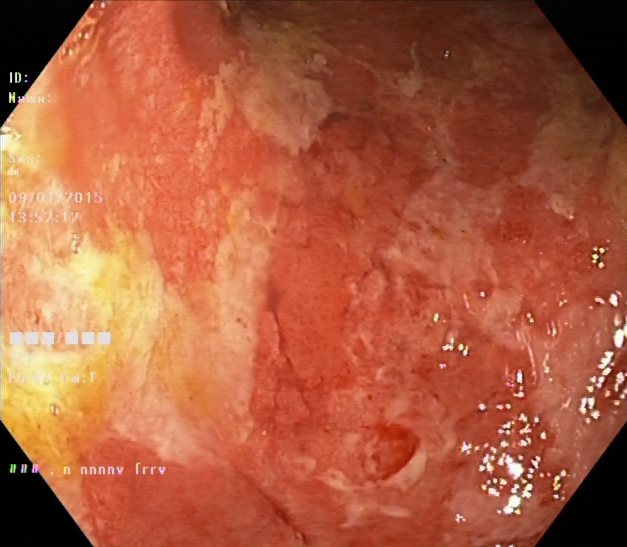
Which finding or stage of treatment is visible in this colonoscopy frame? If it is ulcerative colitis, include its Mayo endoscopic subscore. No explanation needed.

ulcerative colitis, Mayo endoscopic subscore 3